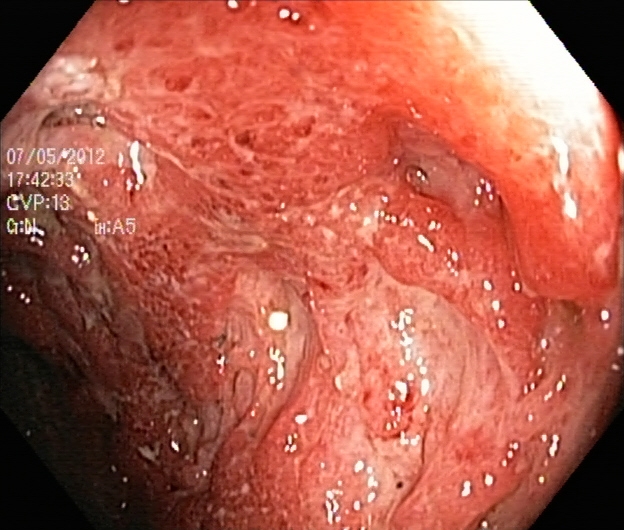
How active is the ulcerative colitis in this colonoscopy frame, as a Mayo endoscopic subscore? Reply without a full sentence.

ulcerative colitis, Mayo endoscopic subscore 3